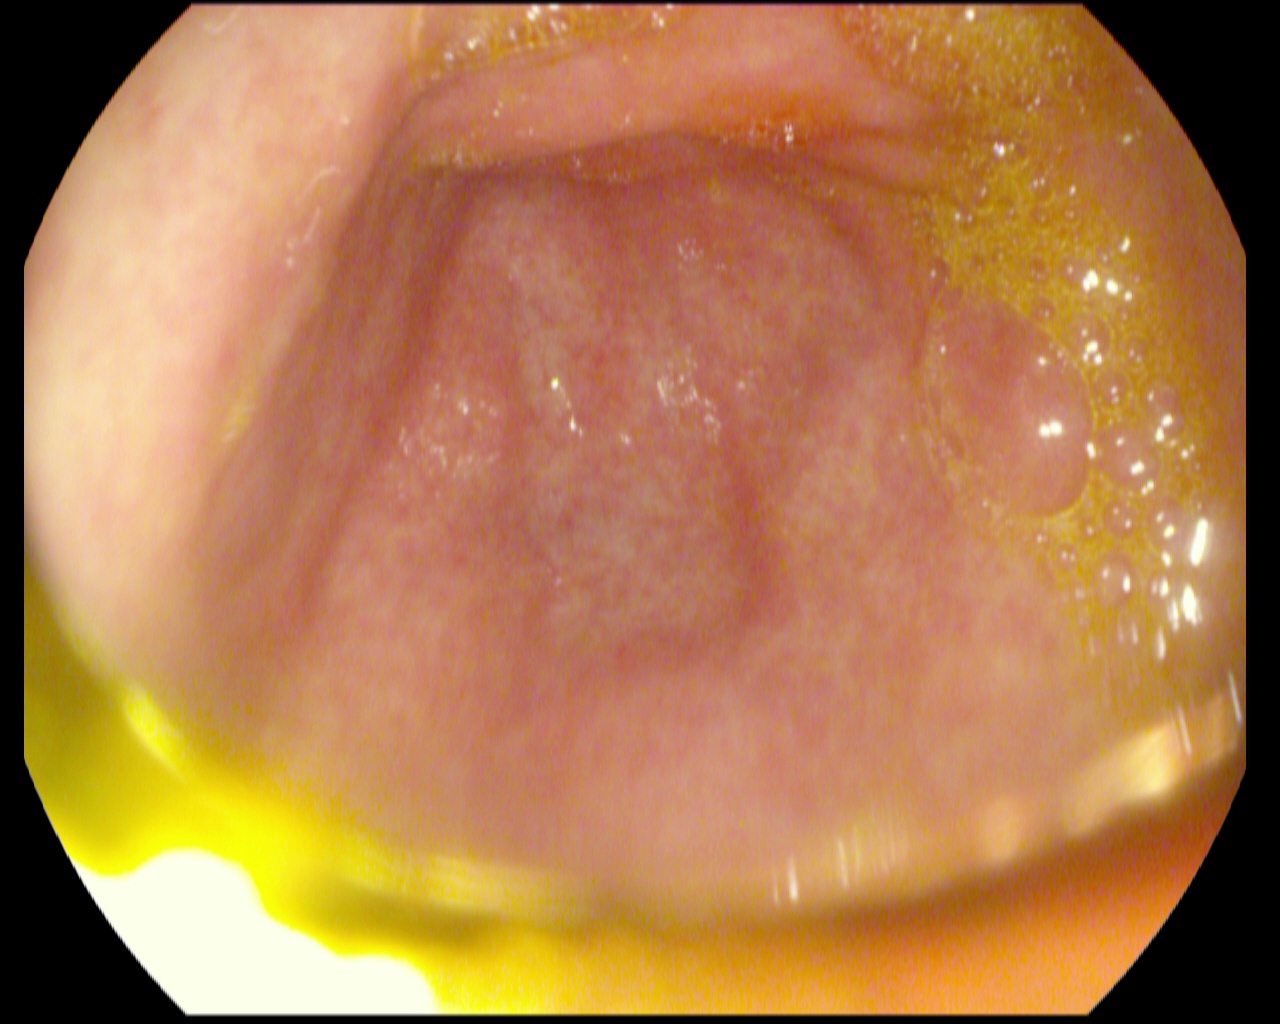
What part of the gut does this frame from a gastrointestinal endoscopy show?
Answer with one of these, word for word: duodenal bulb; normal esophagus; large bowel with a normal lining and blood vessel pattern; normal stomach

normal stomach